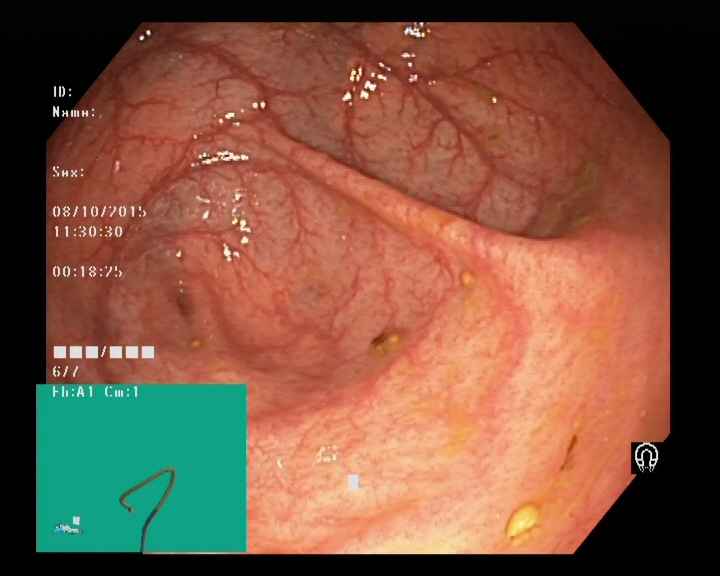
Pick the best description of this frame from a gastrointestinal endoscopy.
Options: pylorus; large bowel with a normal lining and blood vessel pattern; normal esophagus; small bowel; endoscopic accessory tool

large bowel with a normal lining and blood vessel pattern